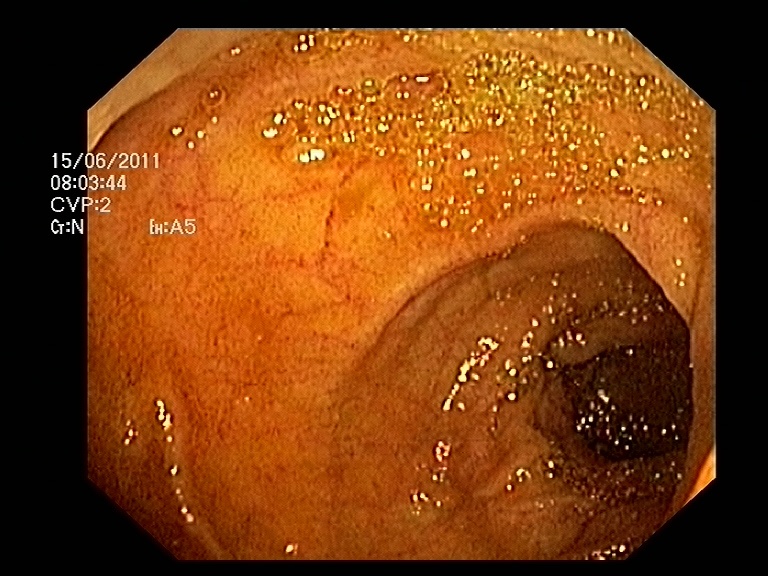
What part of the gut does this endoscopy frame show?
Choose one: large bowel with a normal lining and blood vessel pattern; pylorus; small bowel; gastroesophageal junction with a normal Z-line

large bowel with a normal lining and blood vessel pattern